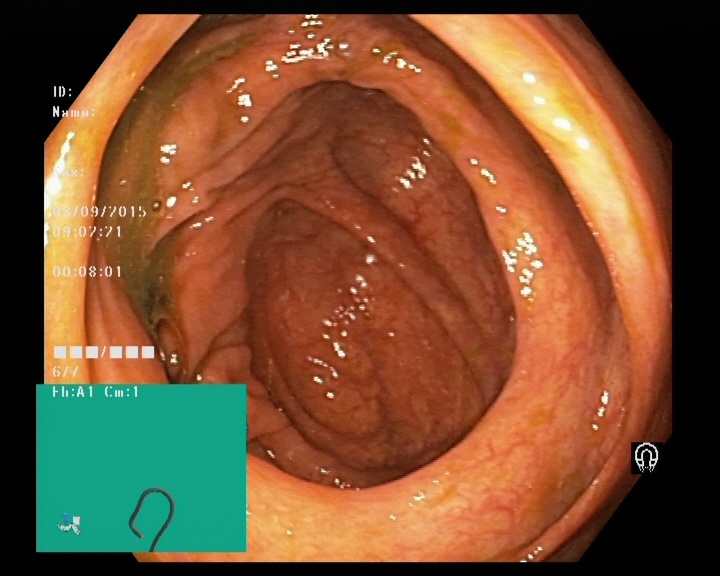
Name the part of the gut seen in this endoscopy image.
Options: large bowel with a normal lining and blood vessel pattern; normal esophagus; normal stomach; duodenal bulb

large bowel with a normal lining and blood vessel pattern